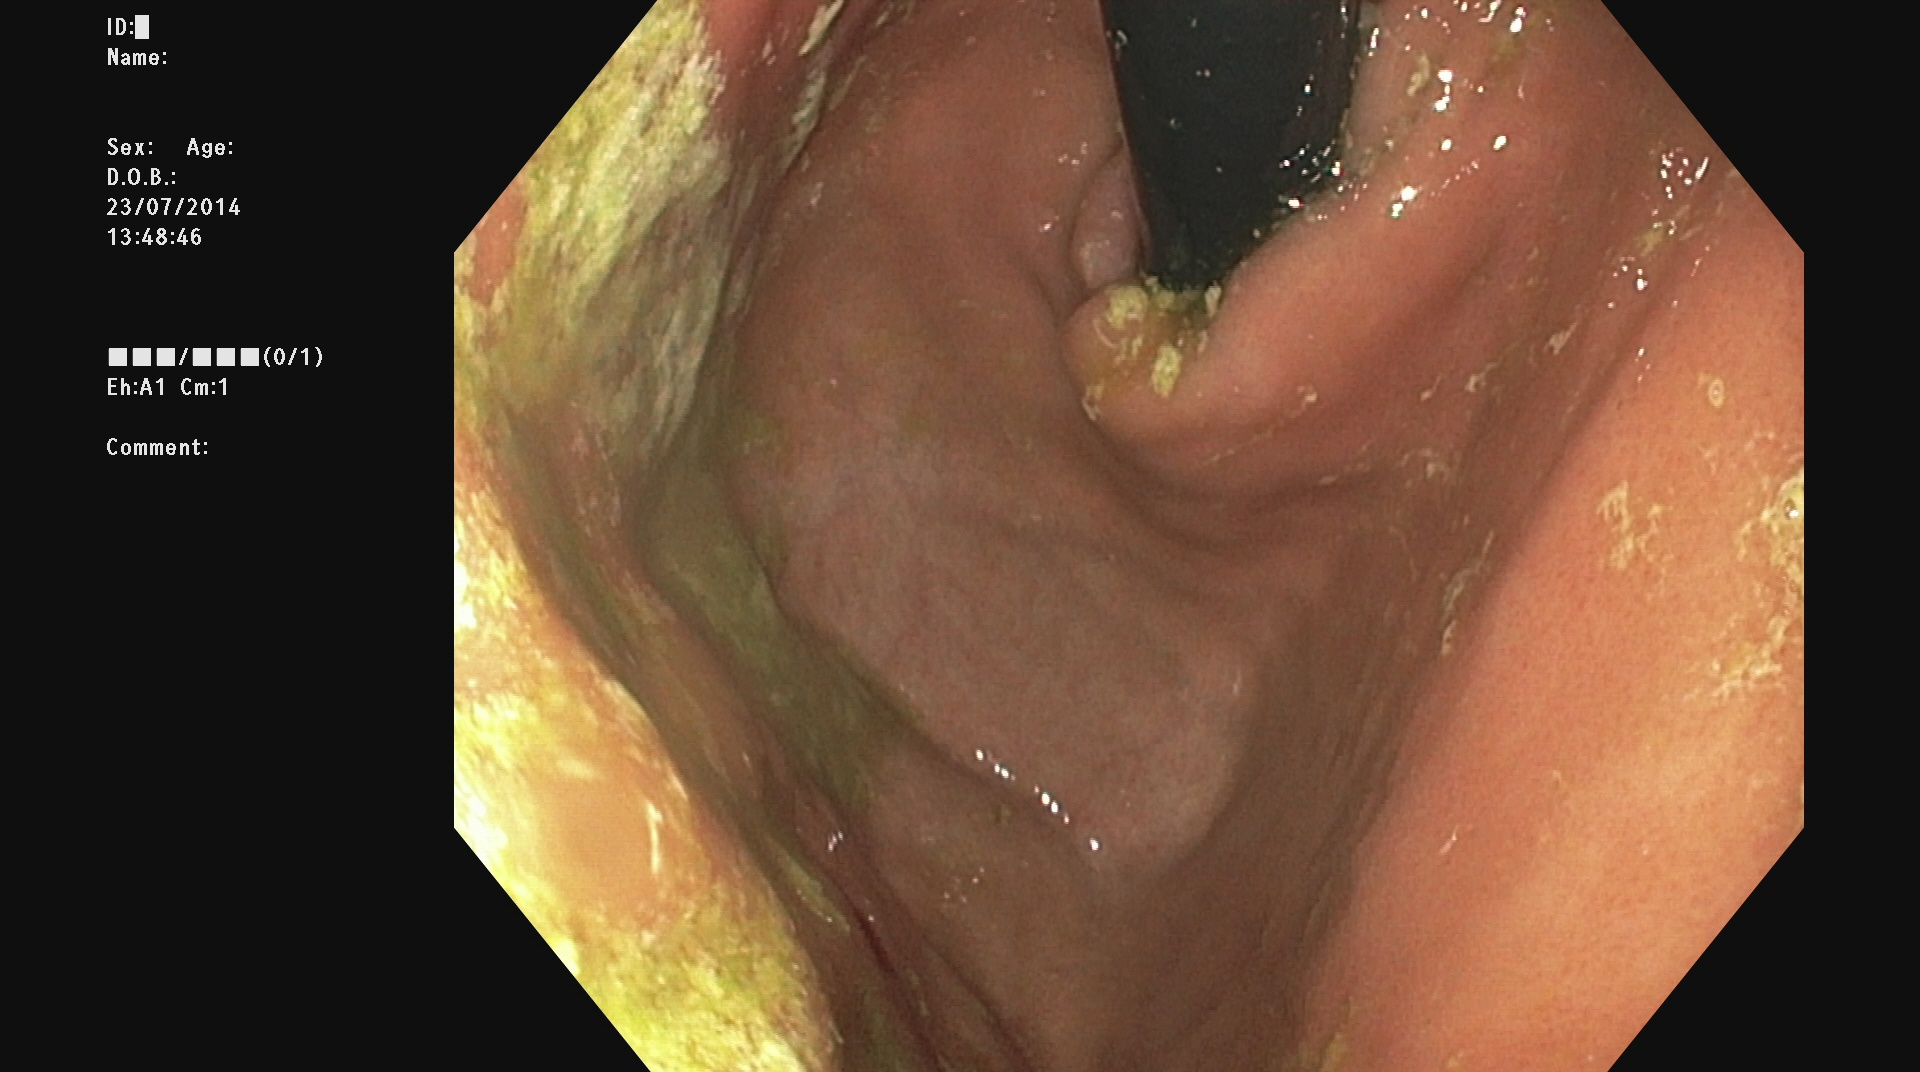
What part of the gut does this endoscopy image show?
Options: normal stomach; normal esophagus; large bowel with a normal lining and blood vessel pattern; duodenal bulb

normal stomach